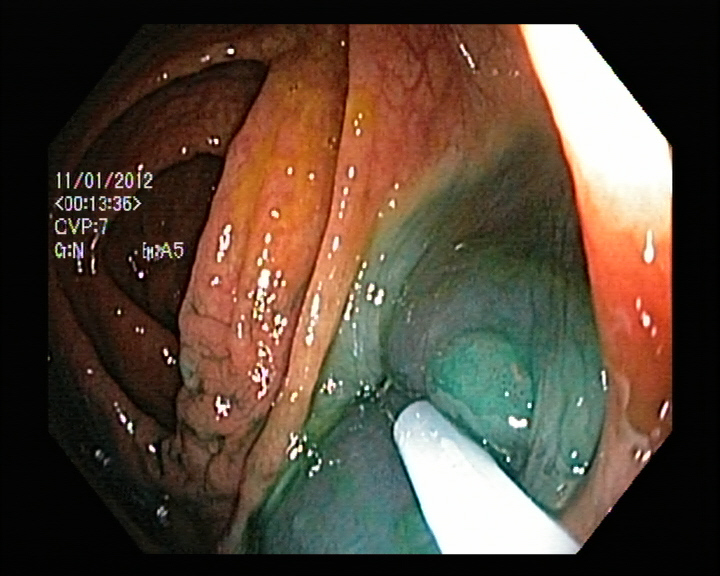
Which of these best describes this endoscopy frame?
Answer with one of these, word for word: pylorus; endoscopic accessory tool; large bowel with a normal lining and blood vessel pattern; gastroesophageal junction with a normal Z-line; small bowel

endoscopic accessory tool